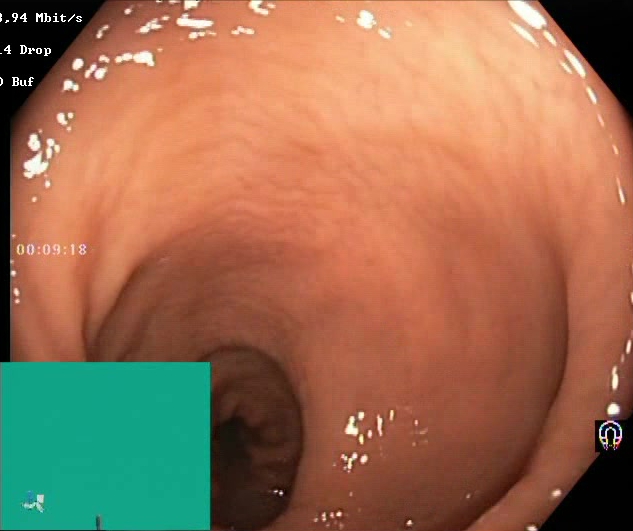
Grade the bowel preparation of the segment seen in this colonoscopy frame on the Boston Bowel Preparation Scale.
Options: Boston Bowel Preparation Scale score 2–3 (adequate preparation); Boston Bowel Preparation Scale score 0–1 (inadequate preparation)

Boston Bowel Preparation Scale score 2–3 (adequate preparation)